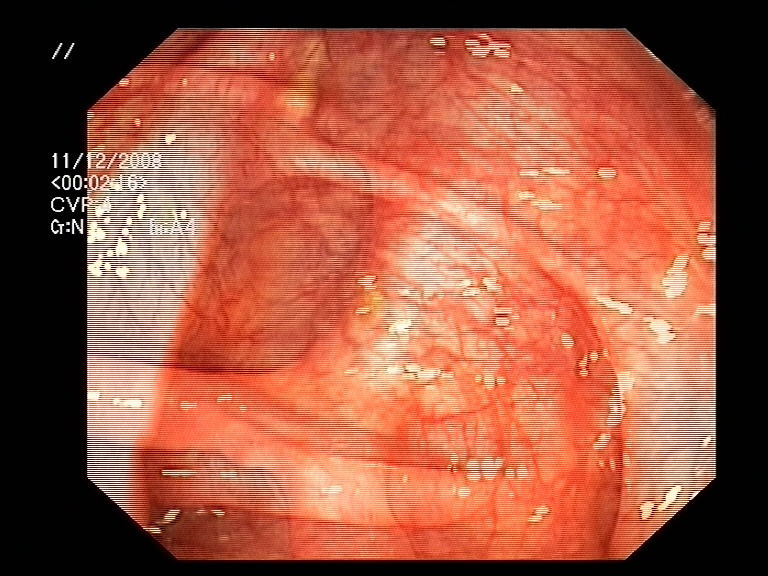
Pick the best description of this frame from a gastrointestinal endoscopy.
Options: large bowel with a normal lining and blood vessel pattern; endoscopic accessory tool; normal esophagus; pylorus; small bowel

large bowel with a normal lining and blood vessel pattern